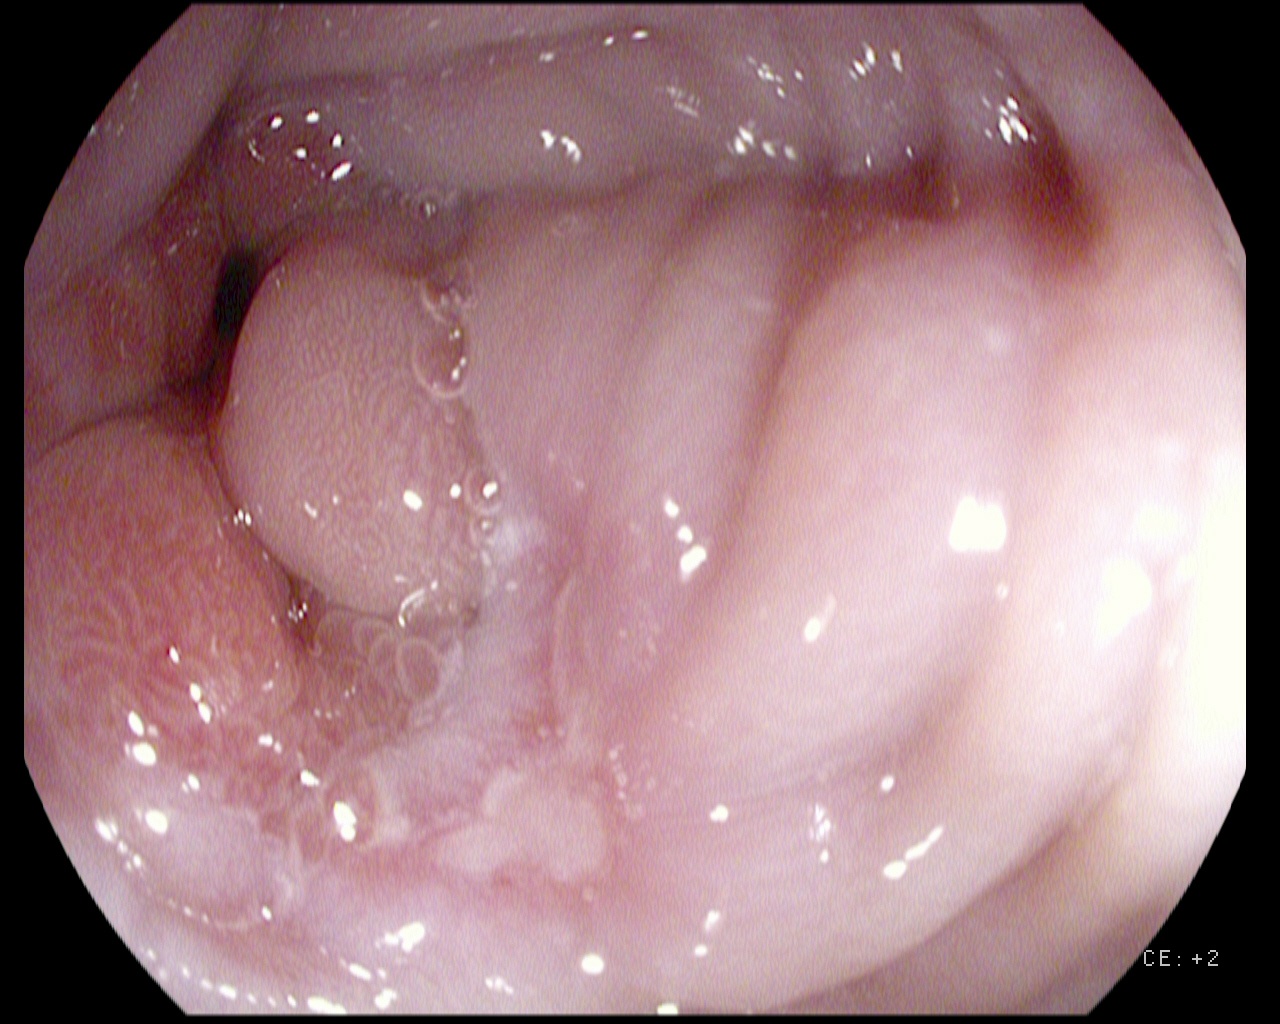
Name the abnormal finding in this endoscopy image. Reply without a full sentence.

esophagitis